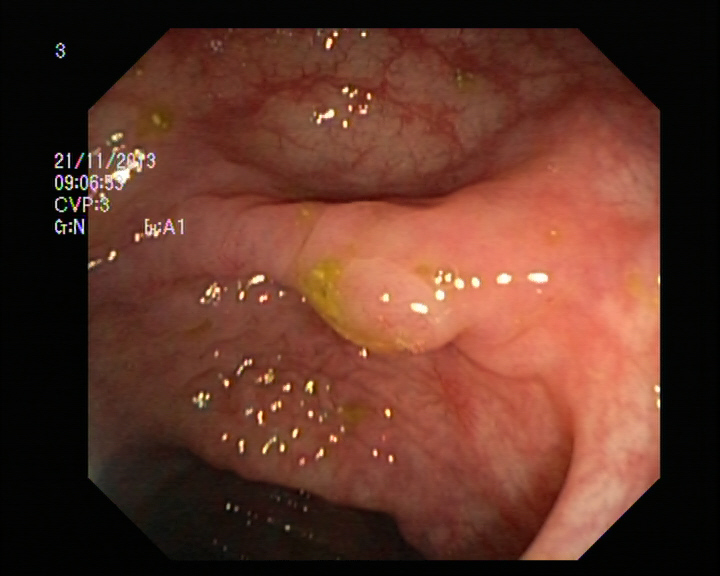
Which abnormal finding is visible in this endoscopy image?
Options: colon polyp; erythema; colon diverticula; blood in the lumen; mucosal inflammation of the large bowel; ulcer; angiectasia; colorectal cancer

colon polyp